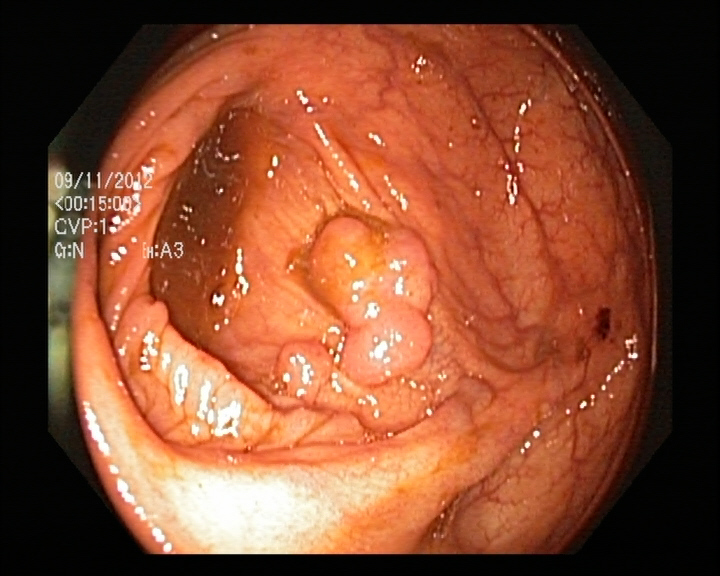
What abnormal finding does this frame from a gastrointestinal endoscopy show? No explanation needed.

colon polyp